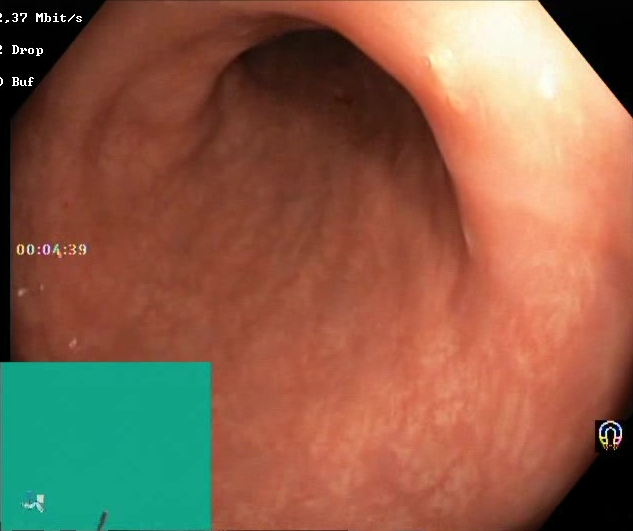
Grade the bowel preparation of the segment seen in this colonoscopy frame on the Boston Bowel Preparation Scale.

Boston Bowel Preparation Scale score 2–3 (adequate preparation)